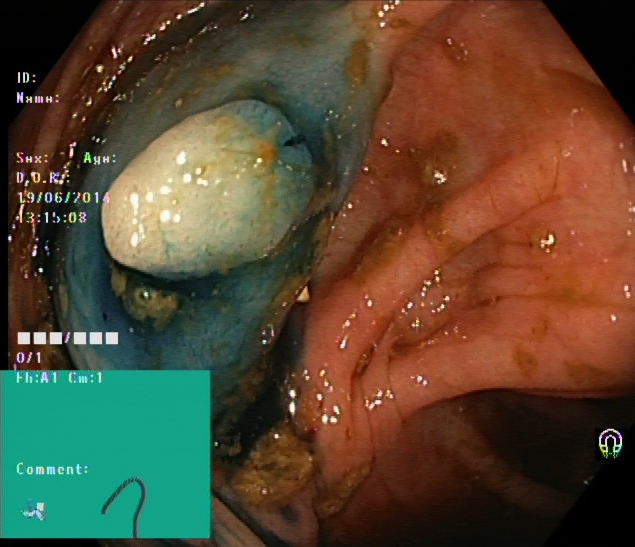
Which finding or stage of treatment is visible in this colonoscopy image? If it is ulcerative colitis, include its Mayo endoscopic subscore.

dyed and lifted polyp (pre-resection)